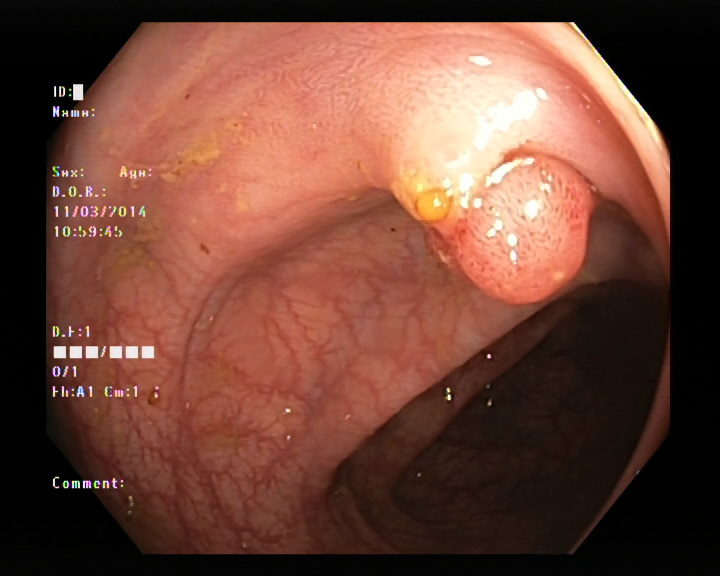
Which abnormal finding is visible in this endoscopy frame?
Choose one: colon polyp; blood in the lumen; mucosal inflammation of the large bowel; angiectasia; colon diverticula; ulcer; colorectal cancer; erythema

colon polyp